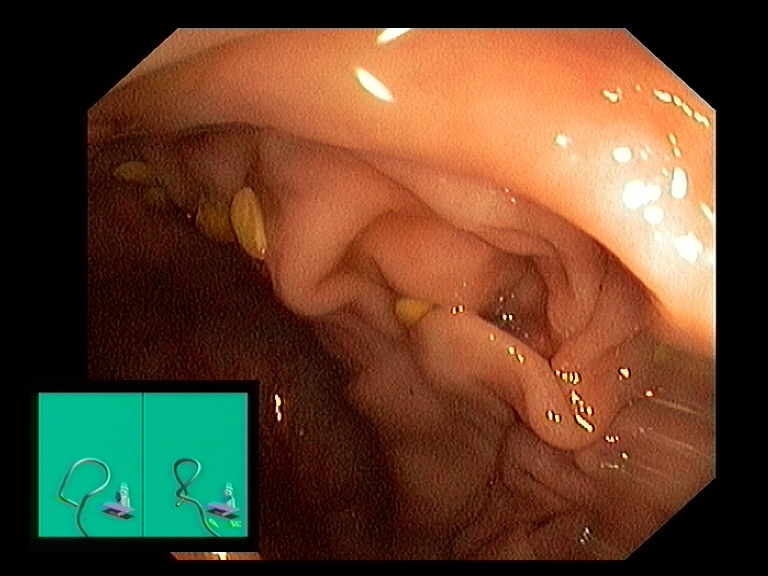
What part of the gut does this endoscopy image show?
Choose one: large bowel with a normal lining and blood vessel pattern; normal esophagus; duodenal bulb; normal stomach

large bowel with a normal lining and blood vessel pattern